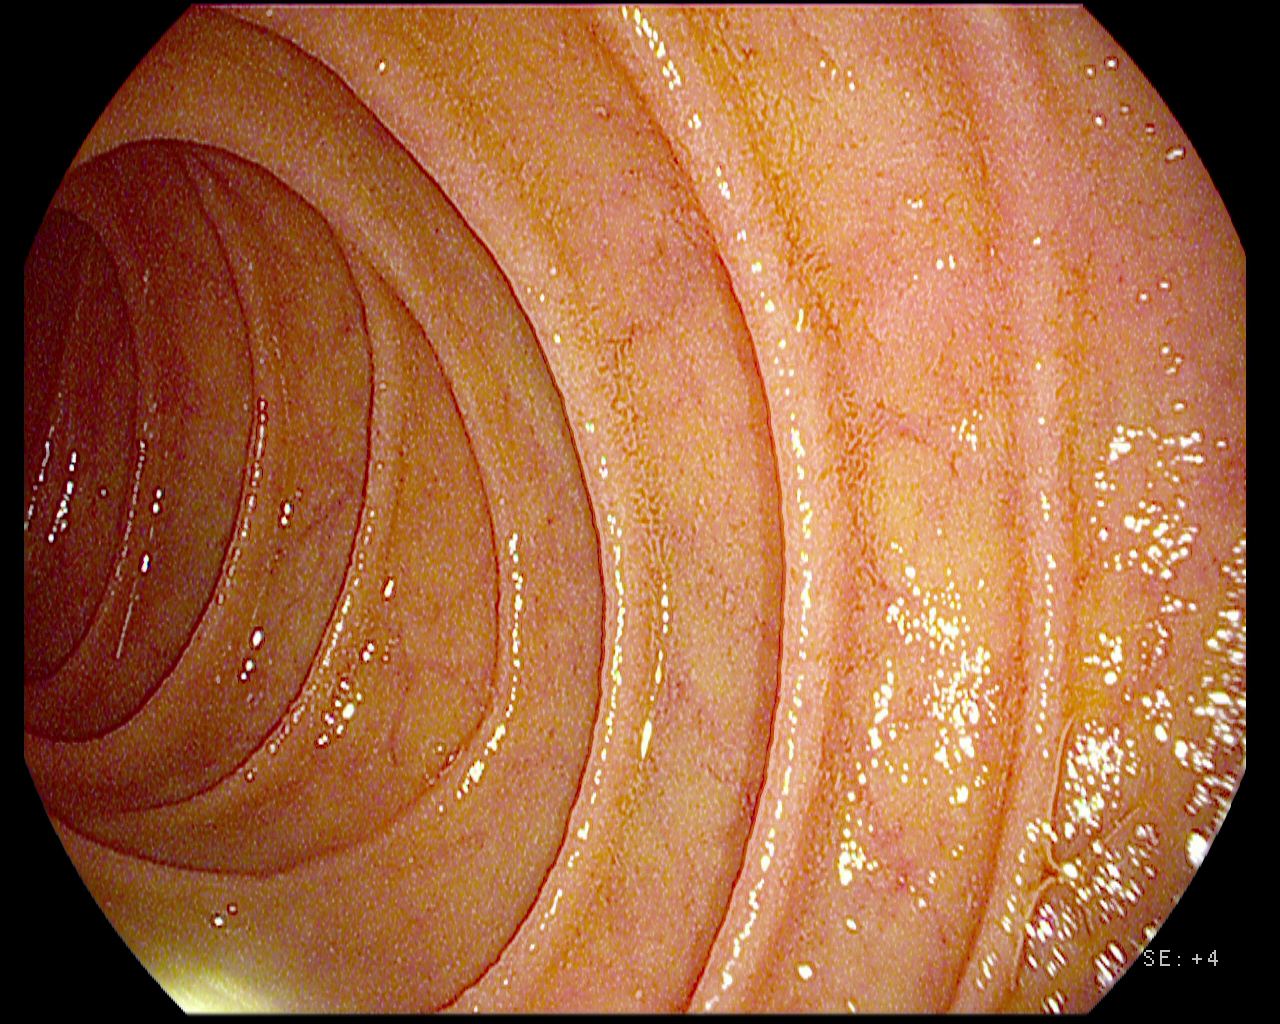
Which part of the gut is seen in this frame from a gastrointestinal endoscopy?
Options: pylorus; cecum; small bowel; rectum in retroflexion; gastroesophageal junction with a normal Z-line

small bowel